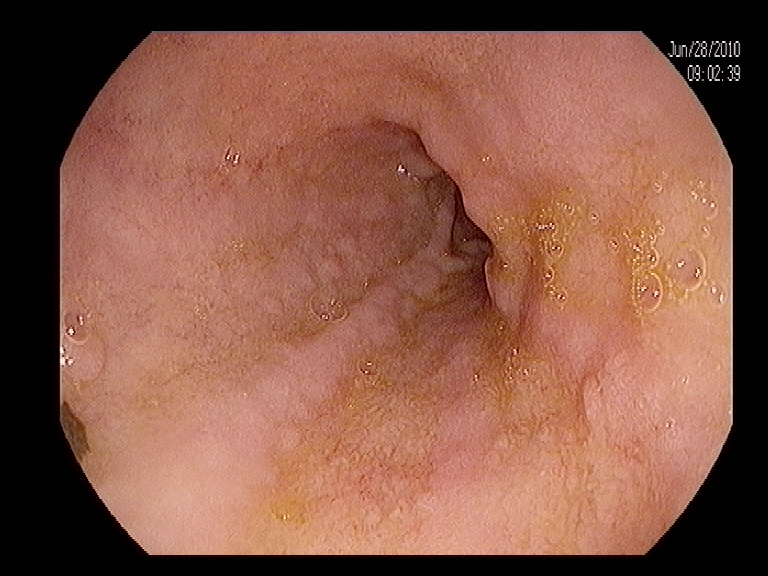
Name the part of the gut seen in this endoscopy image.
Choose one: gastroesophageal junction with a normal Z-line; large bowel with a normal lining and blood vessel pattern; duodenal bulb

duodenal bulb